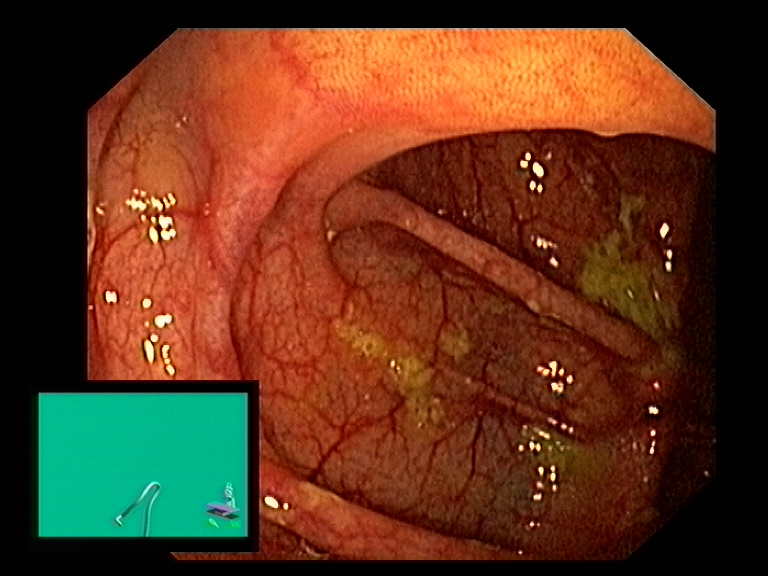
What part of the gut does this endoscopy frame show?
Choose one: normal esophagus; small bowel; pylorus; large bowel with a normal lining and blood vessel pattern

large bowel with a normal lining and blood vessel pattern